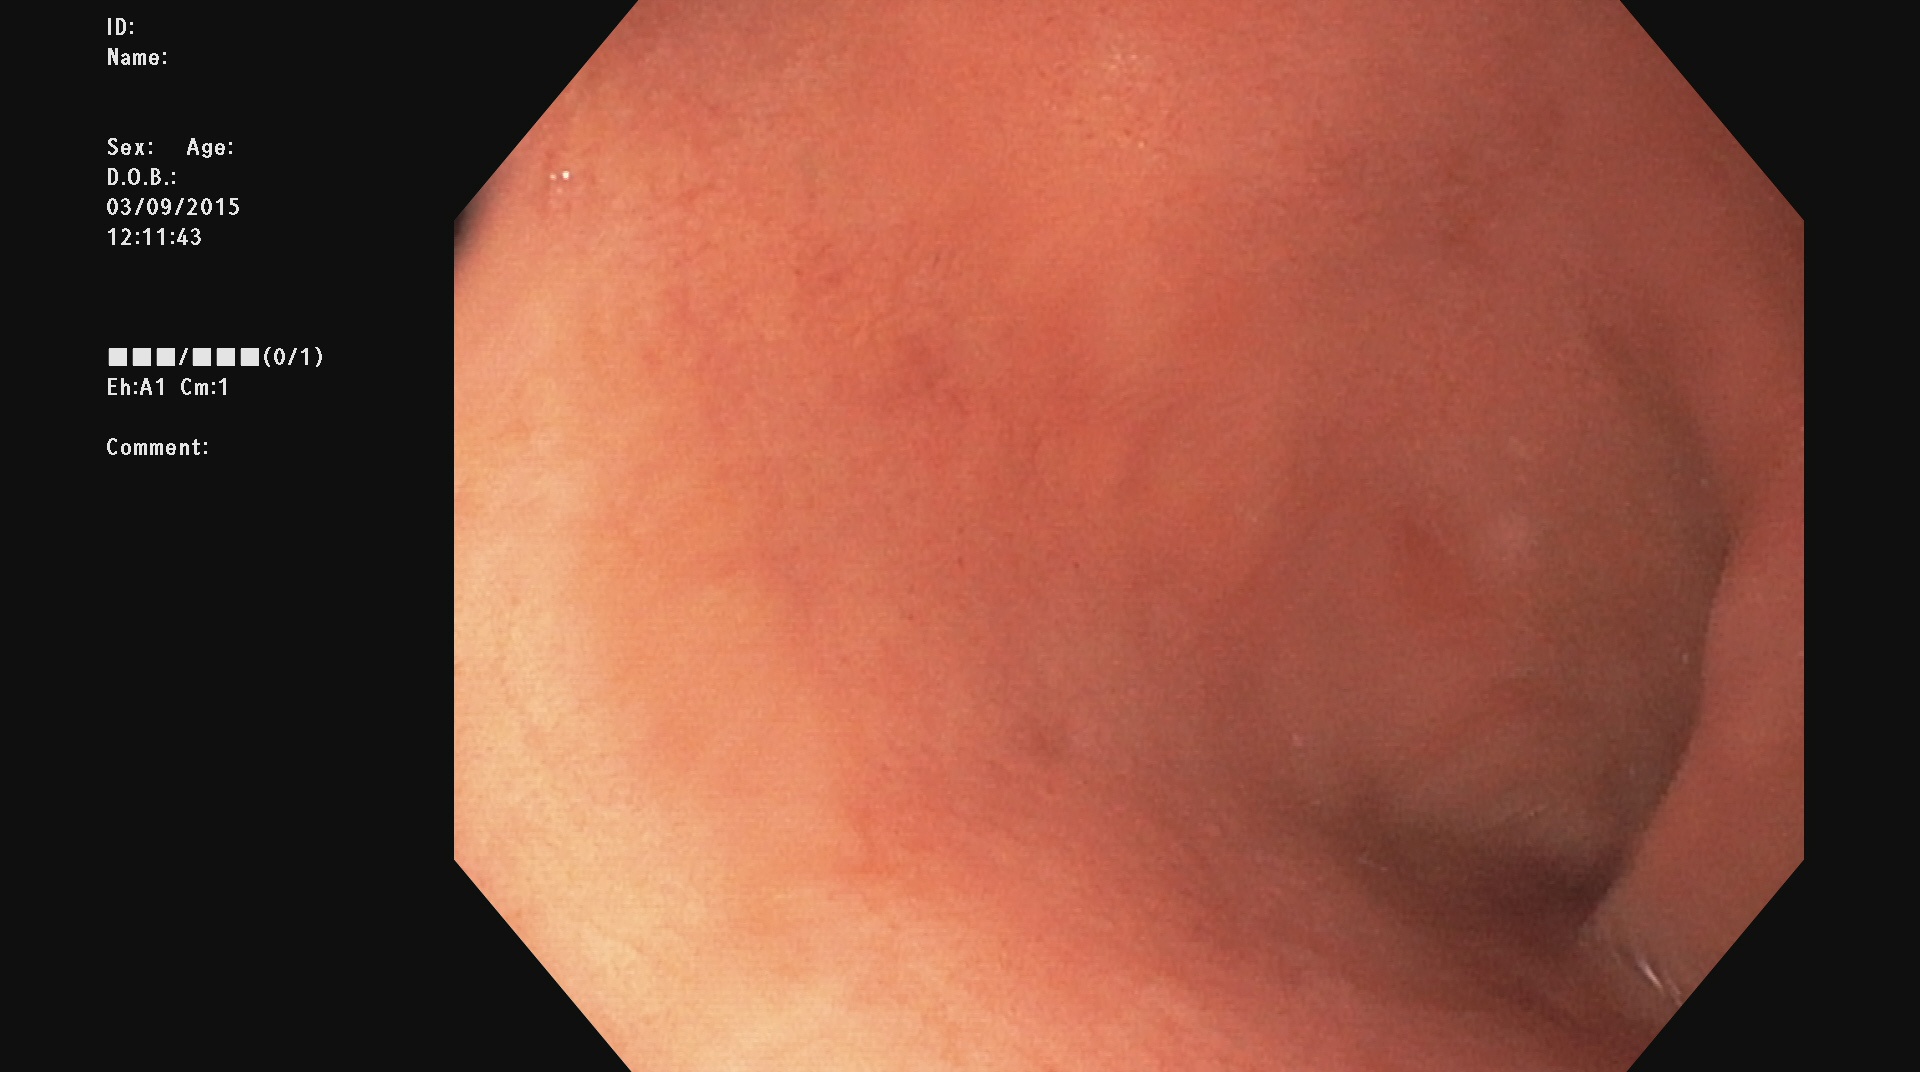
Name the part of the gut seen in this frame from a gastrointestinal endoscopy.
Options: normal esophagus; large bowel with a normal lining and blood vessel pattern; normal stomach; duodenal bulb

duodenal bulb